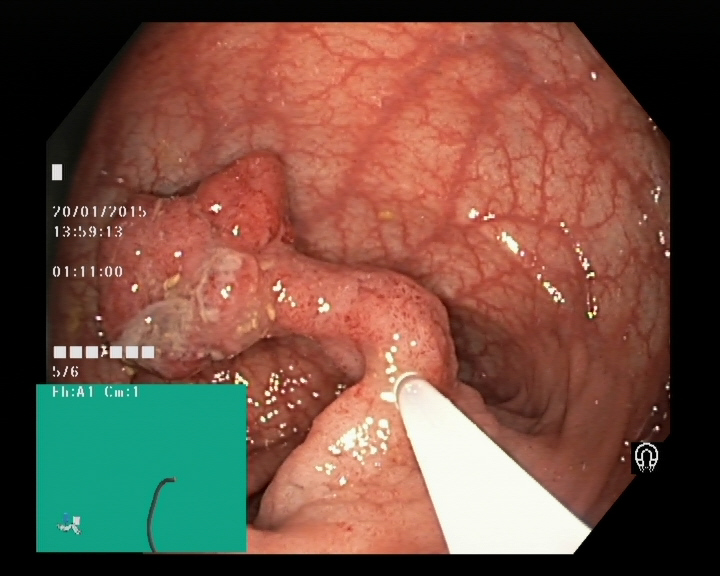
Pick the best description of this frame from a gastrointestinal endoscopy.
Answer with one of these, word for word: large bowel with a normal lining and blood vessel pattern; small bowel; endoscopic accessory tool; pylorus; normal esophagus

endoscopic accessory tool